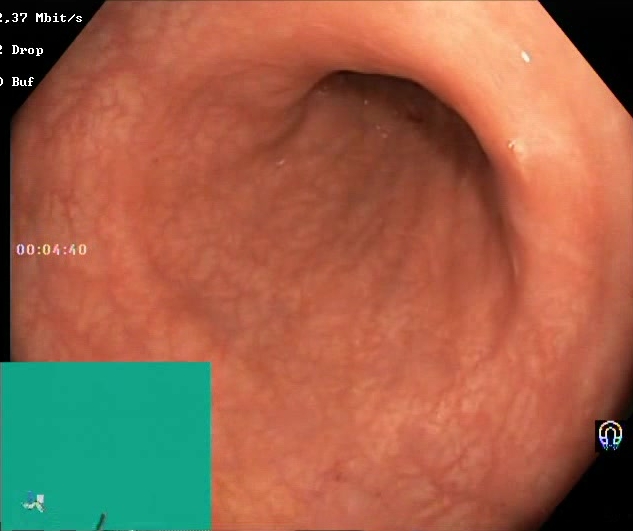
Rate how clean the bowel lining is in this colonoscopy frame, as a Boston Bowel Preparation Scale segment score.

Boston Bowel Preparation Scale score 2–3 (adequate preparation)